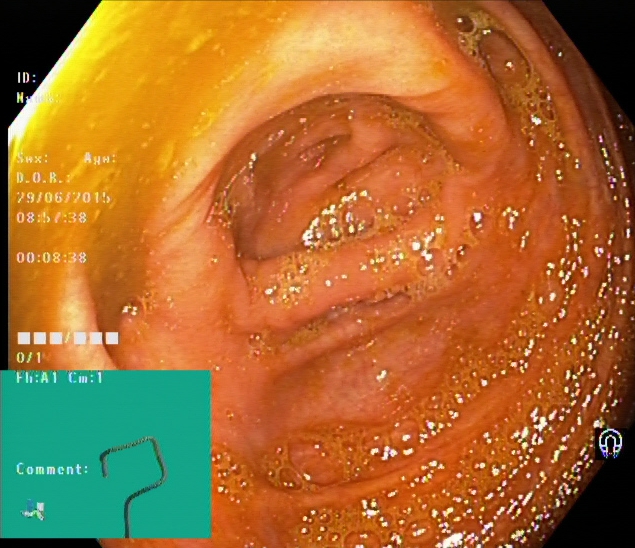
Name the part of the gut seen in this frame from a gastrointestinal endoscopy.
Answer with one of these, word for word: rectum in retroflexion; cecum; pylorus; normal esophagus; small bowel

cecum